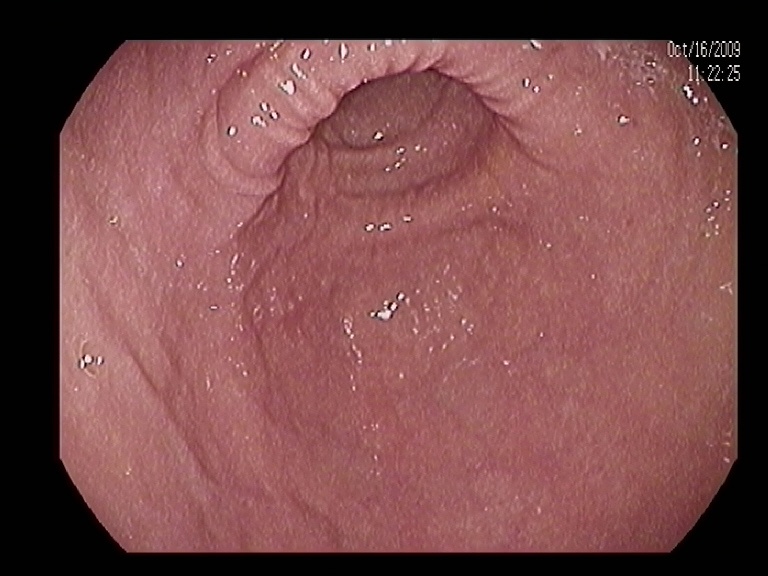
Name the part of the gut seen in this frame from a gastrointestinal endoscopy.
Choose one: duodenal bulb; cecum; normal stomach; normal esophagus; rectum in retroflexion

normal stomach